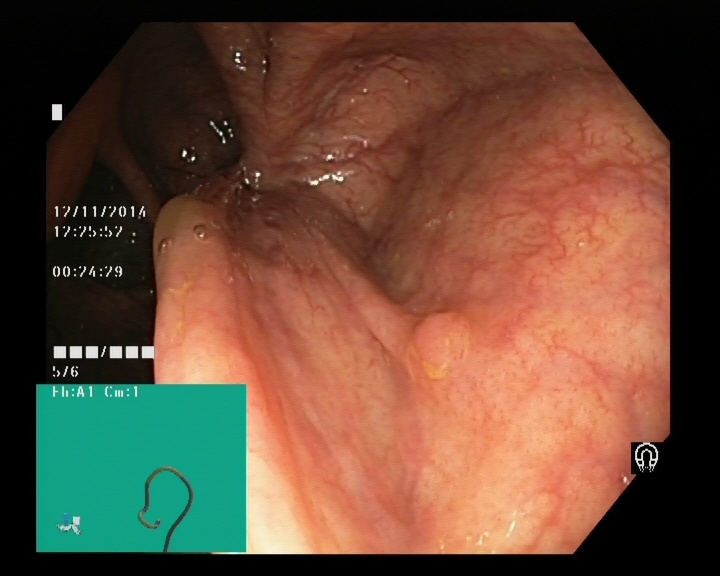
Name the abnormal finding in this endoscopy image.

colon polyp